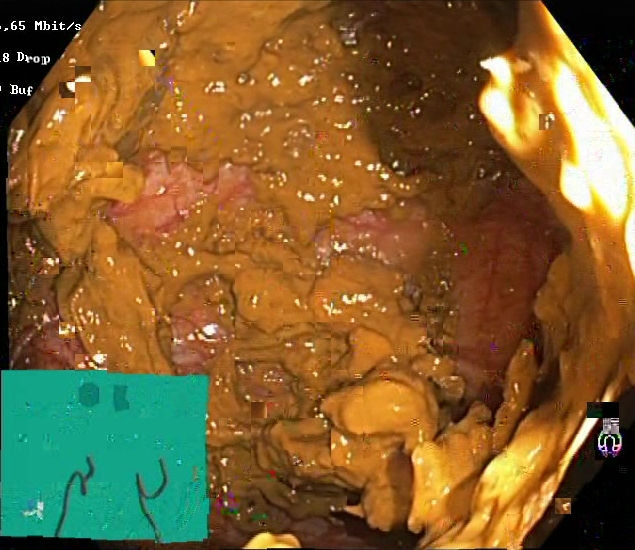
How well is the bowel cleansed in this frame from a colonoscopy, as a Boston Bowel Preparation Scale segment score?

Boston Bowel Preparation Scale score 0–1 (inadequate preparation)